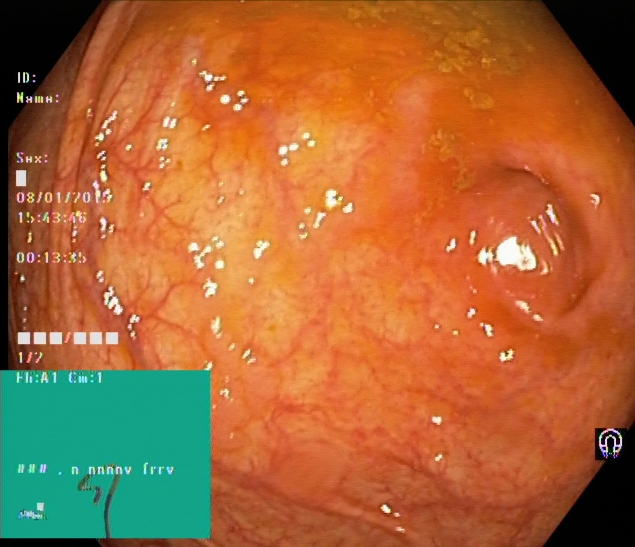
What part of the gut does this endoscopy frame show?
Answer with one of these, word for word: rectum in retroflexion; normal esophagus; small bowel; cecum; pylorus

cecum